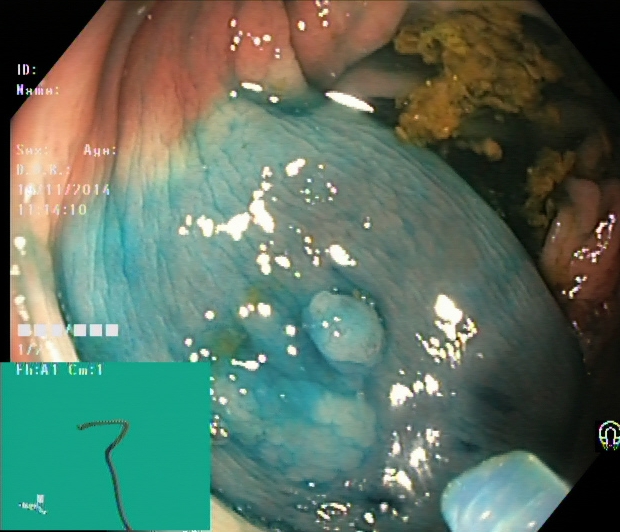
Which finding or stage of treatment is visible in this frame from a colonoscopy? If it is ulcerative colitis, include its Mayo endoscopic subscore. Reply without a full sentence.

dyed and lifted polyp (pre-resection)